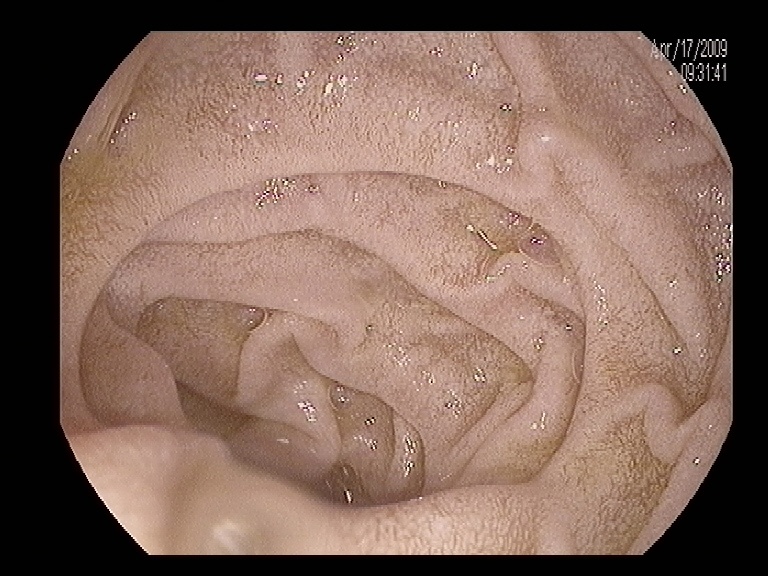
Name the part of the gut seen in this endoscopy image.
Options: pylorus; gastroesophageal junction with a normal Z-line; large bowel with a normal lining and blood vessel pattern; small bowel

small bowel